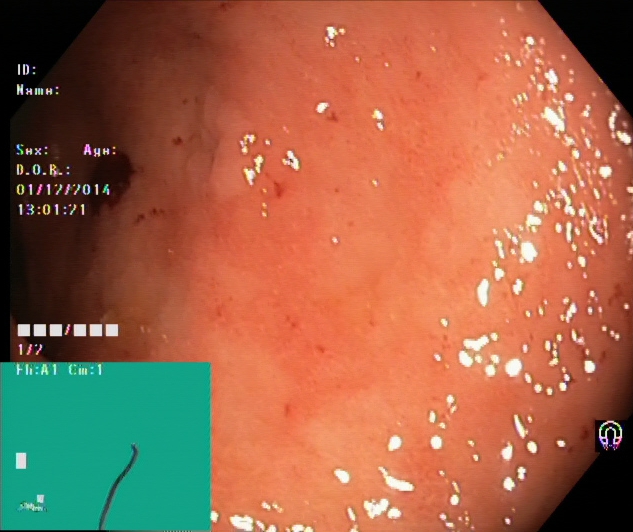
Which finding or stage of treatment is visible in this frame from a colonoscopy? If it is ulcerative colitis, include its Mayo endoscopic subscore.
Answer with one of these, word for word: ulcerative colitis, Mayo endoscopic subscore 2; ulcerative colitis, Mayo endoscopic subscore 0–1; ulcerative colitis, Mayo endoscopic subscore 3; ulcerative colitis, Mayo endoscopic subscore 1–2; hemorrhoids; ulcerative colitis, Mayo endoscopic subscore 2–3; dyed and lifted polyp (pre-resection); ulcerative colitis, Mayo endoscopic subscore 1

ulcerative colitis, Mayo endoscopic subscore 2